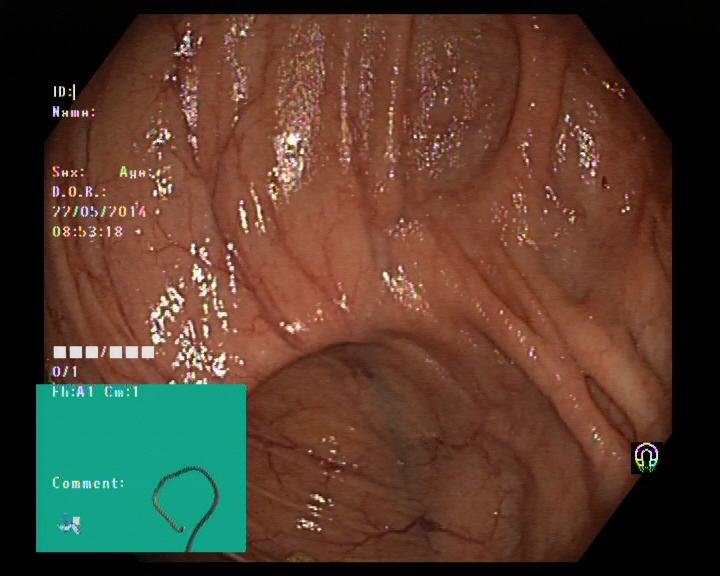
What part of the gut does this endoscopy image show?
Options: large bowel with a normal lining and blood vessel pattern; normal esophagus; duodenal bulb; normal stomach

large bowel with a normal lining and blood vessel pattern